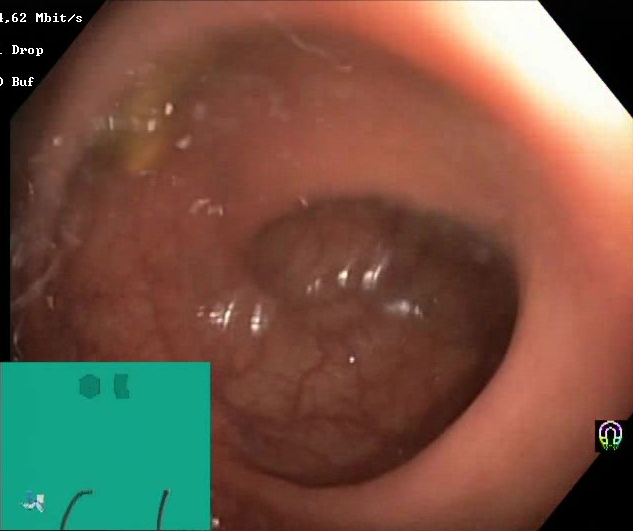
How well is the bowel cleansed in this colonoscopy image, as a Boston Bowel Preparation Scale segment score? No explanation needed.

Boston Bowel Preparation Scale score 2–3 (adequate preparation)